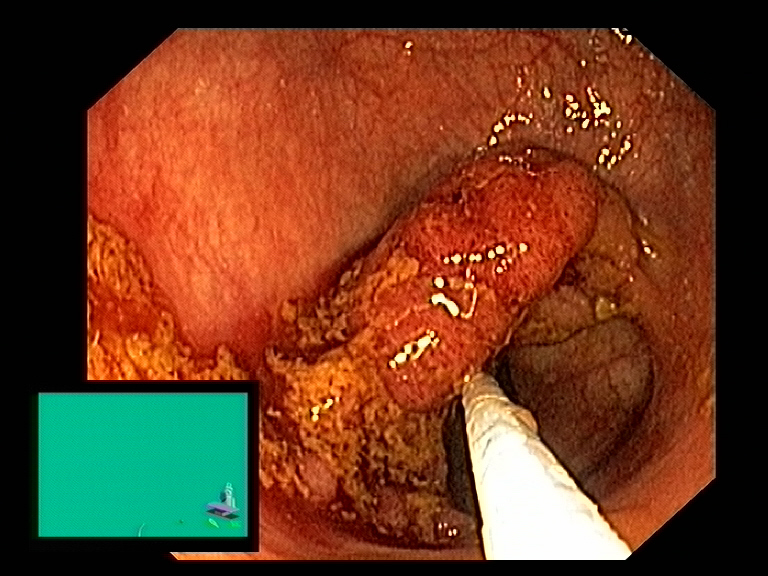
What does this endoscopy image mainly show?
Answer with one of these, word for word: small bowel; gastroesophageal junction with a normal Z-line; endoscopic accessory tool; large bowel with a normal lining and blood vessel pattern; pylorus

endoscopic accessory tool